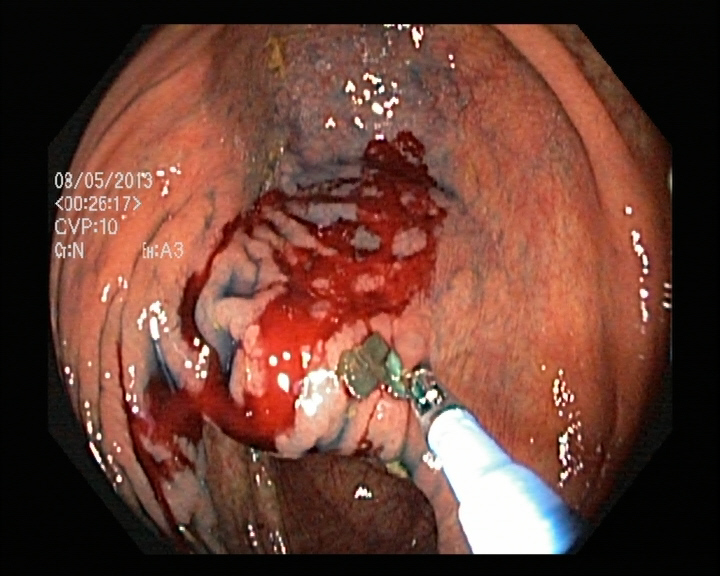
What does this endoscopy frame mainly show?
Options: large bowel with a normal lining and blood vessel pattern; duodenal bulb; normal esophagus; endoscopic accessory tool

endoscopic accessory tool